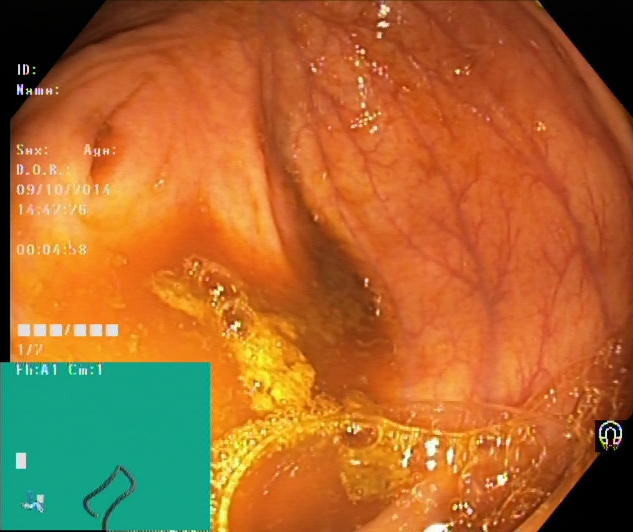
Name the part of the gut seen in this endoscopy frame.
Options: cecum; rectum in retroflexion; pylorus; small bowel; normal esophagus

cecum